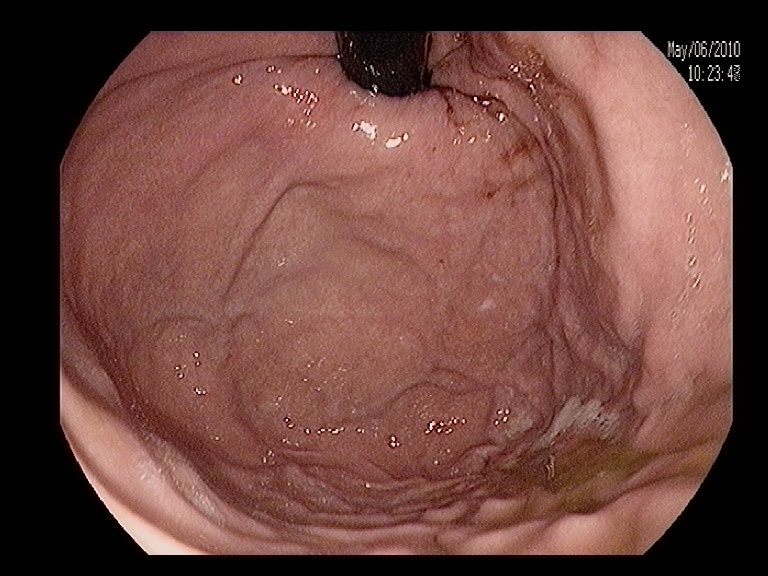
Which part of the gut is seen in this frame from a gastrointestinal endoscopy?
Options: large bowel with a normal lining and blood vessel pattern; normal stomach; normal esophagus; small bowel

normal stomach